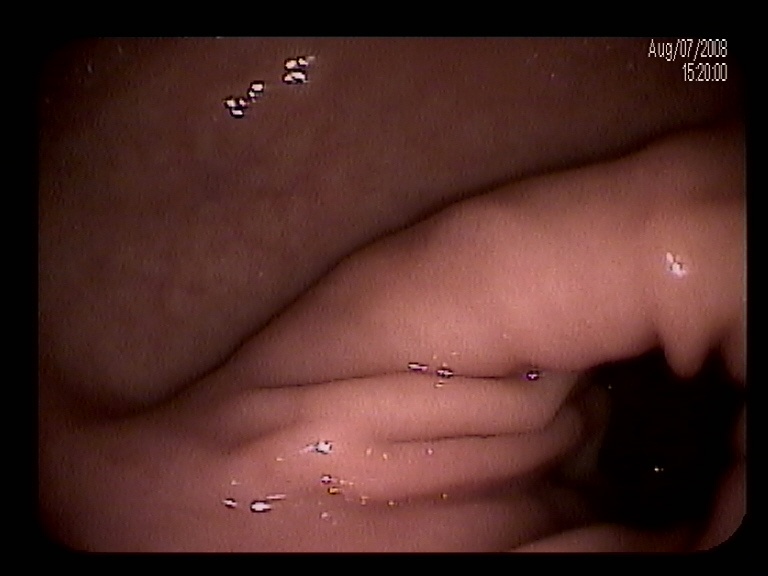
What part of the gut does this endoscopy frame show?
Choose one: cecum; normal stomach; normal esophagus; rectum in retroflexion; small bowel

normal stomach